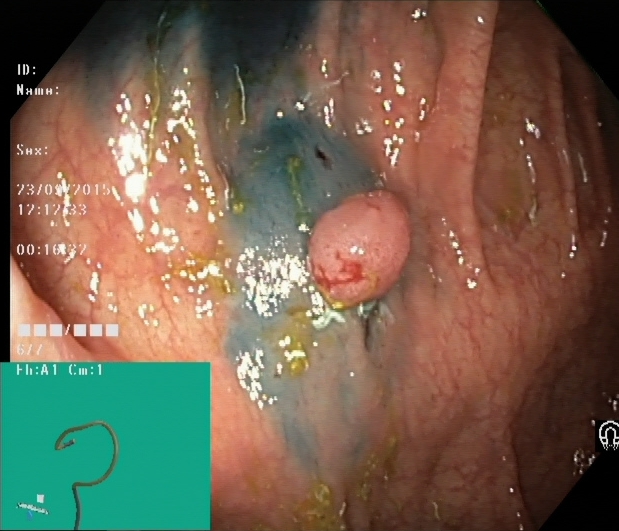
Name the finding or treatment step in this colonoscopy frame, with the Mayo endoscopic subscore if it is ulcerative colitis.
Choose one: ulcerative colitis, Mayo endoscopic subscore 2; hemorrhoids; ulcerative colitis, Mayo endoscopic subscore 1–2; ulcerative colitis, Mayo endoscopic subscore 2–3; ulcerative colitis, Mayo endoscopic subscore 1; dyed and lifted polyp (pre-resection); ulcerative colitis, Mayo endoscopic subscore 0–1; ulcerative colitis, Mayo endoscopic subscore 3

dyed and lifted polyp (pre-resection)